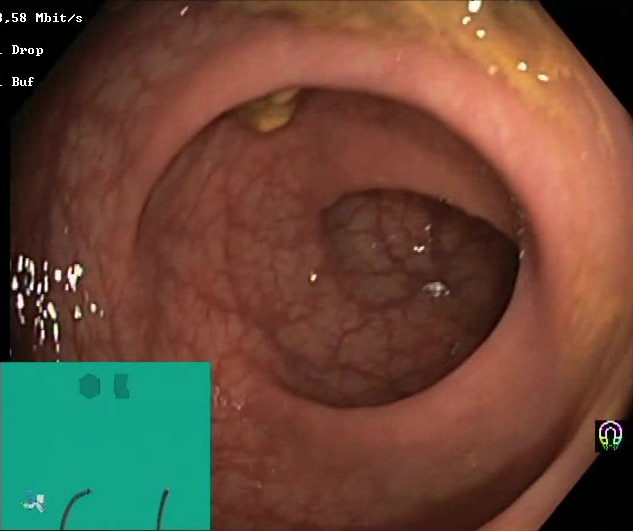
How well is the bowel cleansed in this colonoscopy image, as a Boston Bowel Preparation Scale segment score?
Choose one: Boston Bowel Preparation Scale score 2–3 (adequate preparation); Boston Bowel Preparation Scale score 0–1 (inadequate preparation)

Boston Bowel Preparation Scale score 2–3 (adequate preparation)